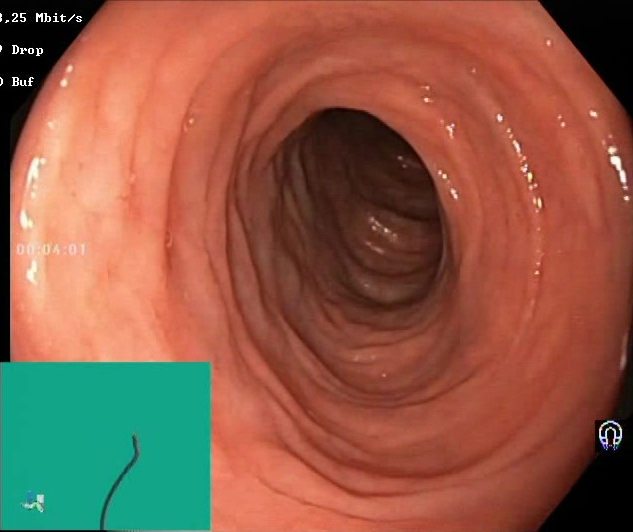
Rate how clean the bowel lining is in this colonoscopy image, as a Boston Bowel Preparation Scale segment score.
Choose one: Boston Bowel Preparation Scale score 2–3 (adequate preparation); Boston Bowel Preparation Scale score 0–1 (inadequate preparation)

Boston Bowel Preparation Scale score 2–3 (adequate preparation)